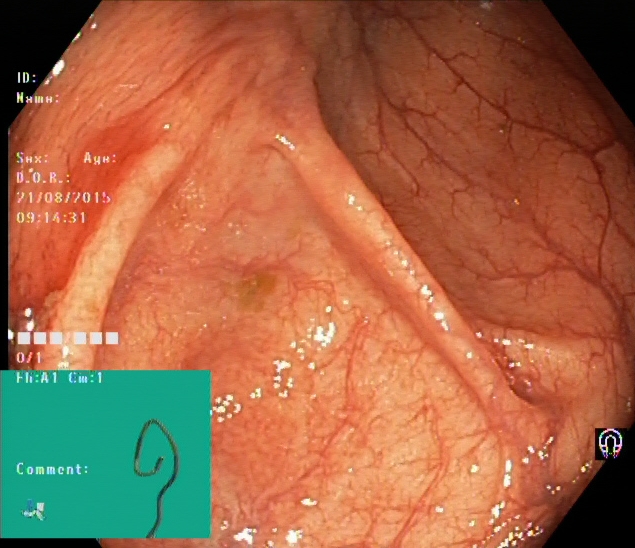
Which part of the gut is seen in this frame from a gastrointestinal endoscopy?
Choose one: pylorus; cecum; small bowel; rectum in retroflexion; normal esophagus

cecum